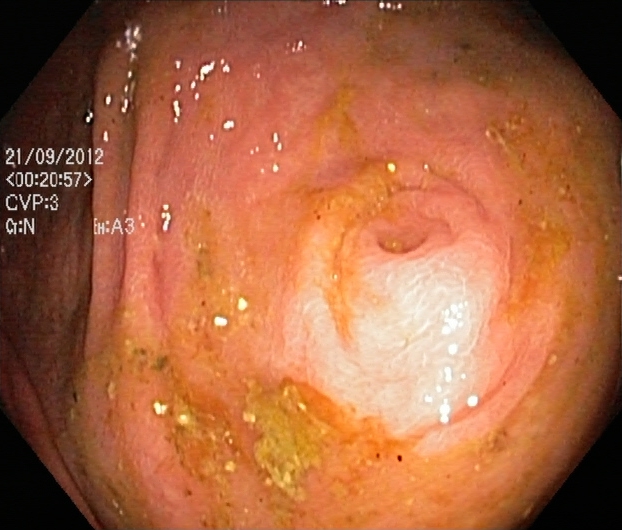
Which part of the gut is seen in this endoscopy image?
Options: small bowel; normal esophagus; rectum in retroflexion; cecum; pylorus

cecum